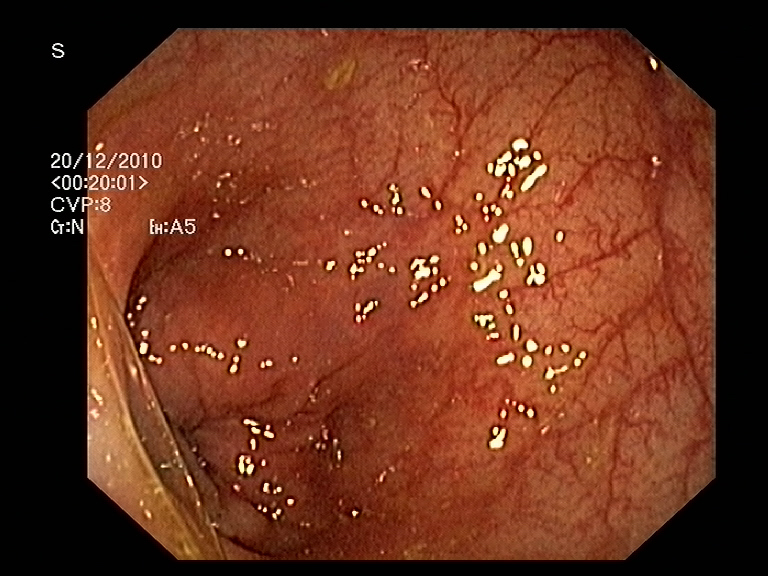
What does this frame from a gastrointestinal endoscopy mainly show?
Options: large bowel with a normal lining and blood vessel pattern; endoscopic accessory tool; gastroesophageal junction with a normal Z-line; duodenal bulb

large bowel with a normal lining and blood vessel pattern